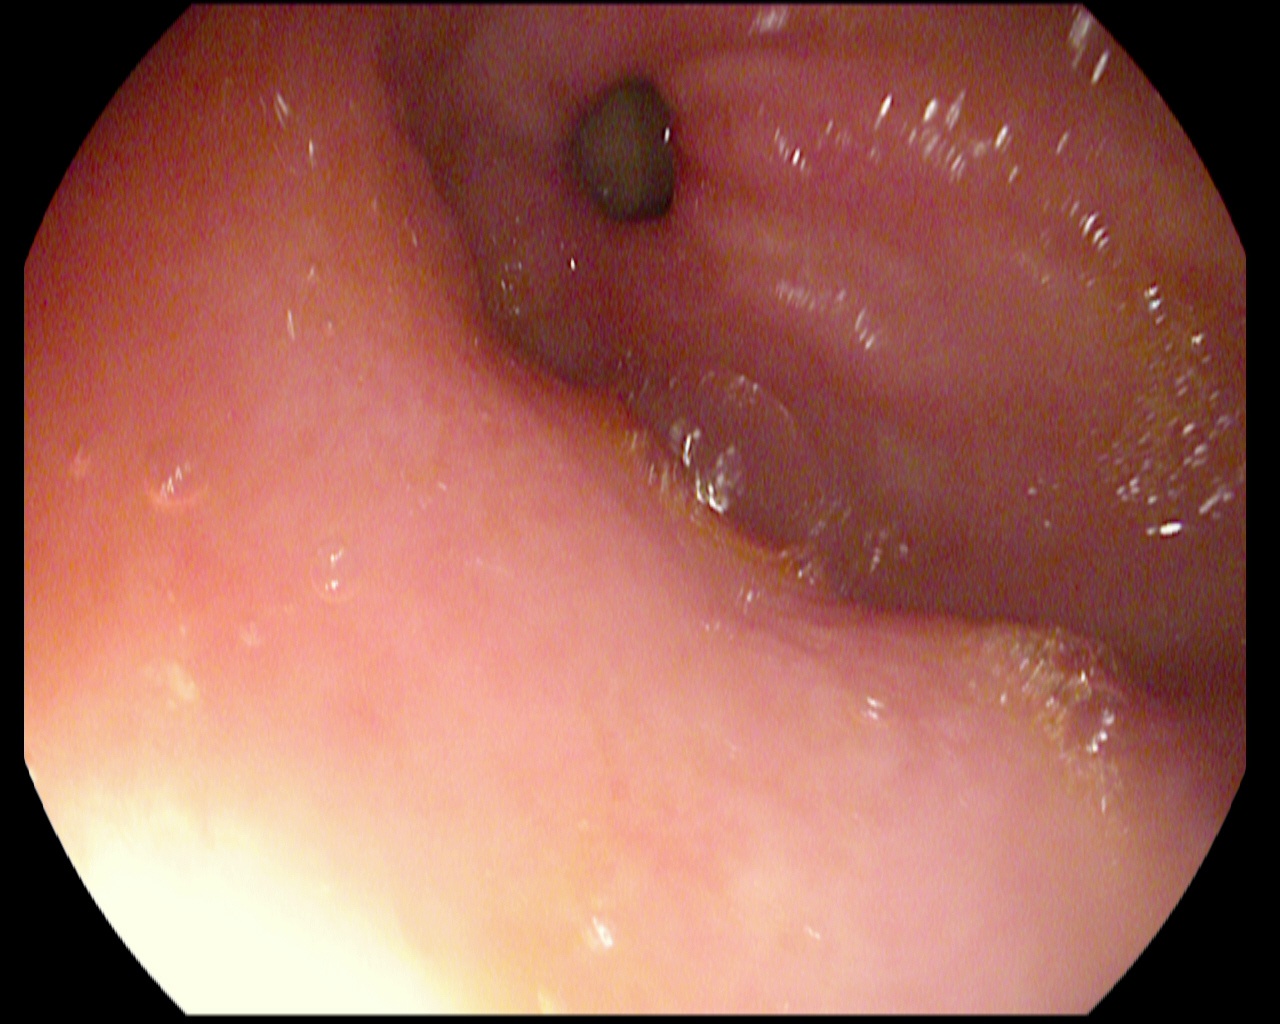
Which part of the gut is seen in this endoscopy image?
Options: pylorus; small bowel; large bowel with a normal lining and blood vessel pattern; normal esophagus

pylorus